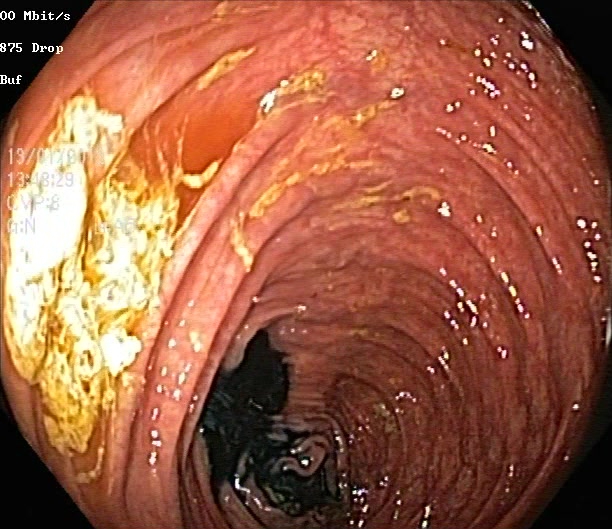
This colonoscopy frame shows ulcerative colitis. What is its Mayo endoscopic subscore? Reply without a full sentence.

ulcerative colitis, Mayo endoscopic subscore 1